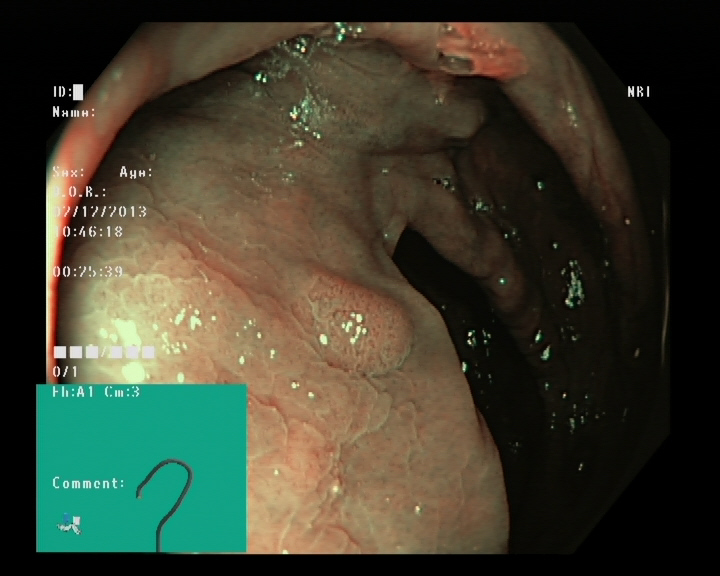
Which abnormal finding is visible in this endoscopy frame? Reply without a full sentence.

colon polyp